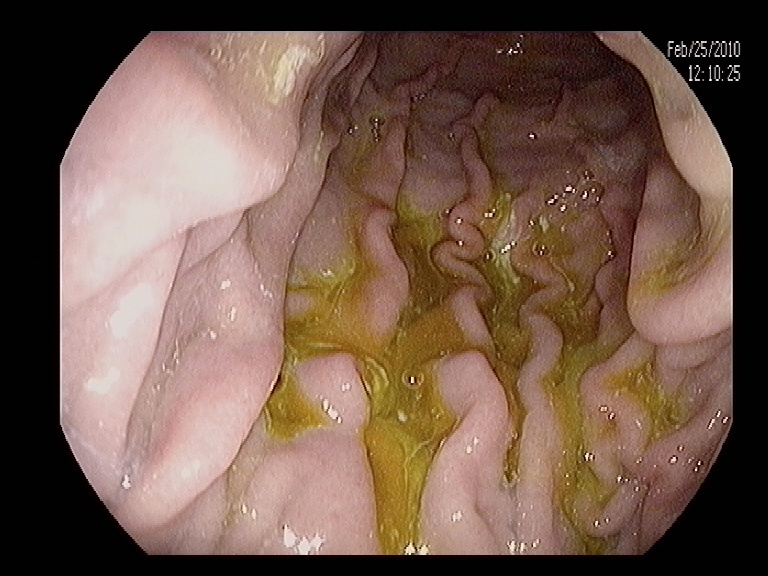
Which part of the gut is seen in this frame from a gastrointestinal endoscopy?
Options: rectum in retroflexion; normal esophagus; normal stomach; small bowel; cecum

normal stomach